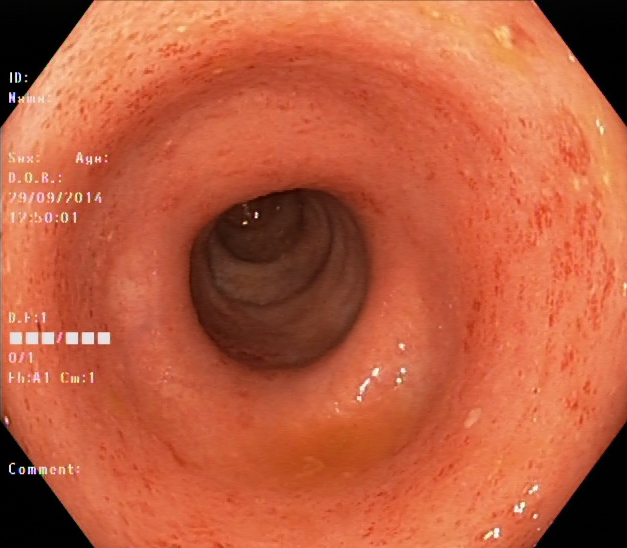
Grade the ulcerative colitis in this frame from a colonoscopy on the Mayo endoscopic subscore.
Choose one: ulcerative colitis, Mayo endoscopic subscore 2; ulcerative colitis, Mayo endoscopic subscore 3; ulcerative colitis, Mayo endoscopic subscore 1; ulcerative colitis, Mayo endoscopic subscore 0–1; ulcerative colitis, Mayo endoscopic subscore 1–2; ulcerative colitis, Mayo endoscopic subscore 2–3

ulcerative colitis, Mayo endoscopic subscore 1